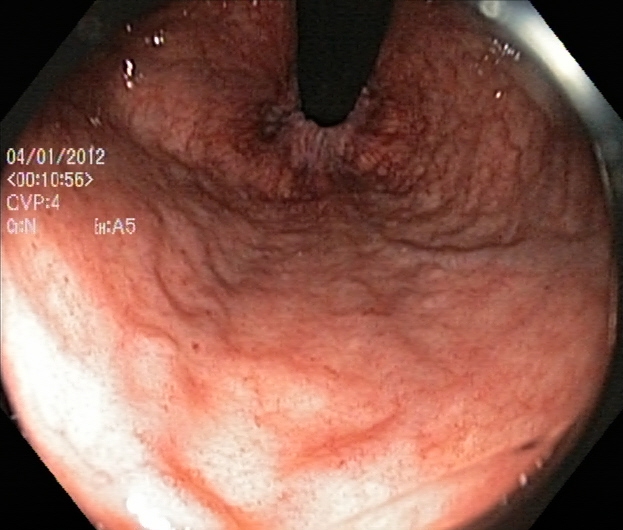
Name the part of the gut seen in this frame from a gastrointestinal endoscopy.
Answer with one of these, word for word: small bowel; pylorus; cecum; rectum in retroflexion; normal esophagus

rectum in retroflexion